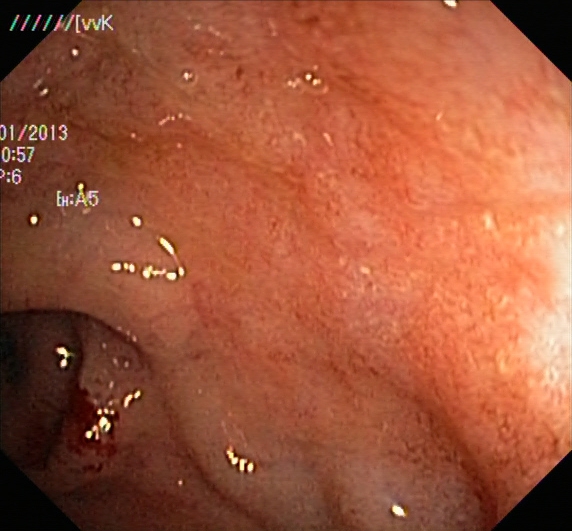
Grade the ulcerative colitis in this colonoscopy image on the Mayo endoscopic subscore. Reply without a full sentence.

ulcerative colitis, Mayo endoscopic subscore 2